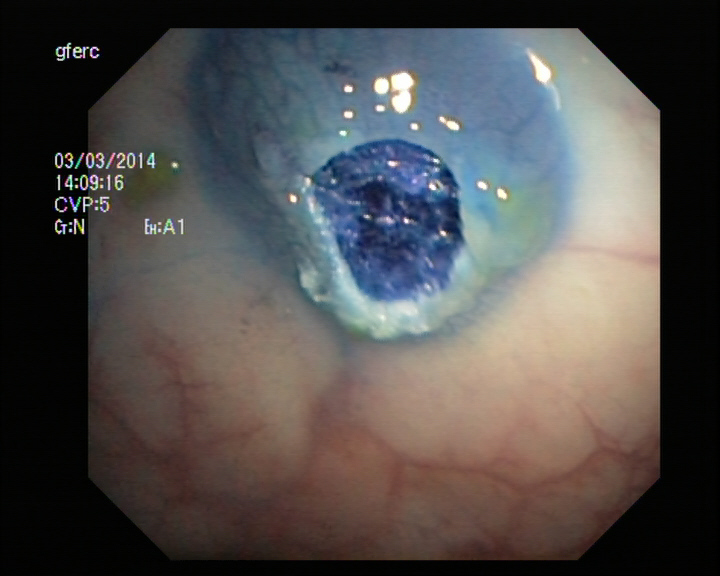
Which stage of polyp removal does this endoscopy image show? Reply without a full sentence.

dyed resection margin (post-polypectomy)